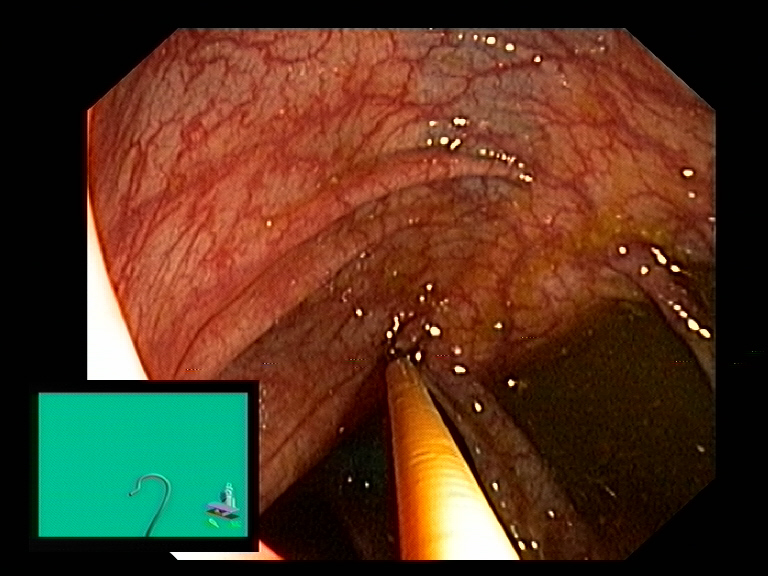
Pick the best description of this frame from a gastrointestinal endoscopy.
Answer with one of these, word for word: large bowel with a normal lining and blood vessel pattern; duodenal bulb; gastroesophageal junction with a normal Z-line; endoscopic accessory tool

endoscopic accessory tool